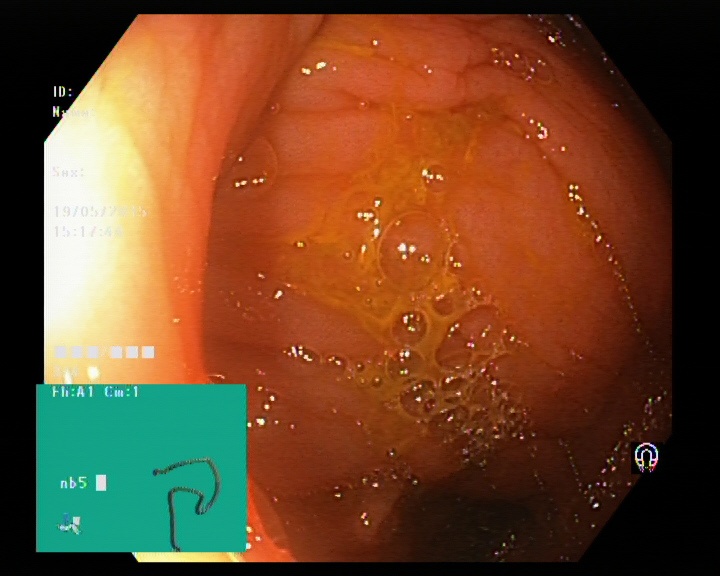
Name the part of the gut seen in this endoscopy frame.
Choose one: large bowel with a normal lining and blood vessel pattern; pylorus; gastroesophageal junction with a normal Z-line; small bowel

large bowel with a normal lining and blood vessel pattern